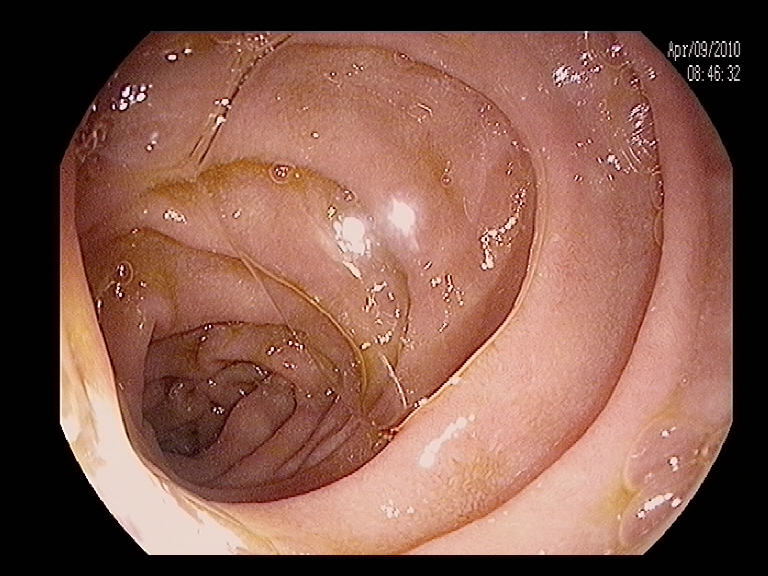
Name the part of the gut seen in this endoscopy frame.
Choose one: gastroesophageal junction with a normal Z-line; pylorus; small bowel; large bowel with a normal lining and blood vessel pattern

small bowel